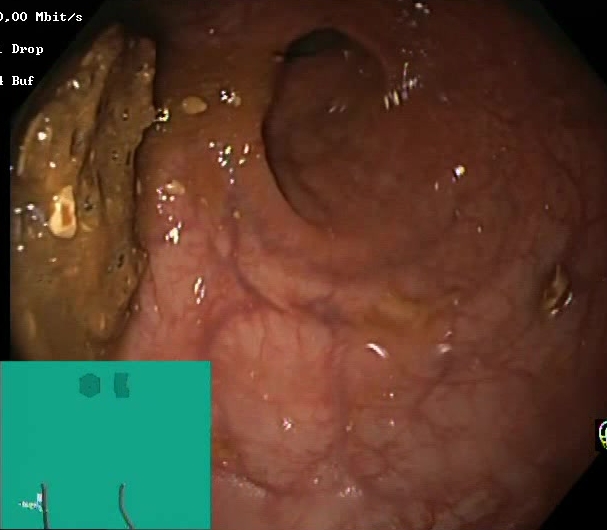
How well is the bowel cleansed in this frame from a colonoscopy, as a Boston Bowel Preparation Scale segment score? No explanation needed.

Boston Bowel Preparation Scale score 0–1 (inadequate preparation)